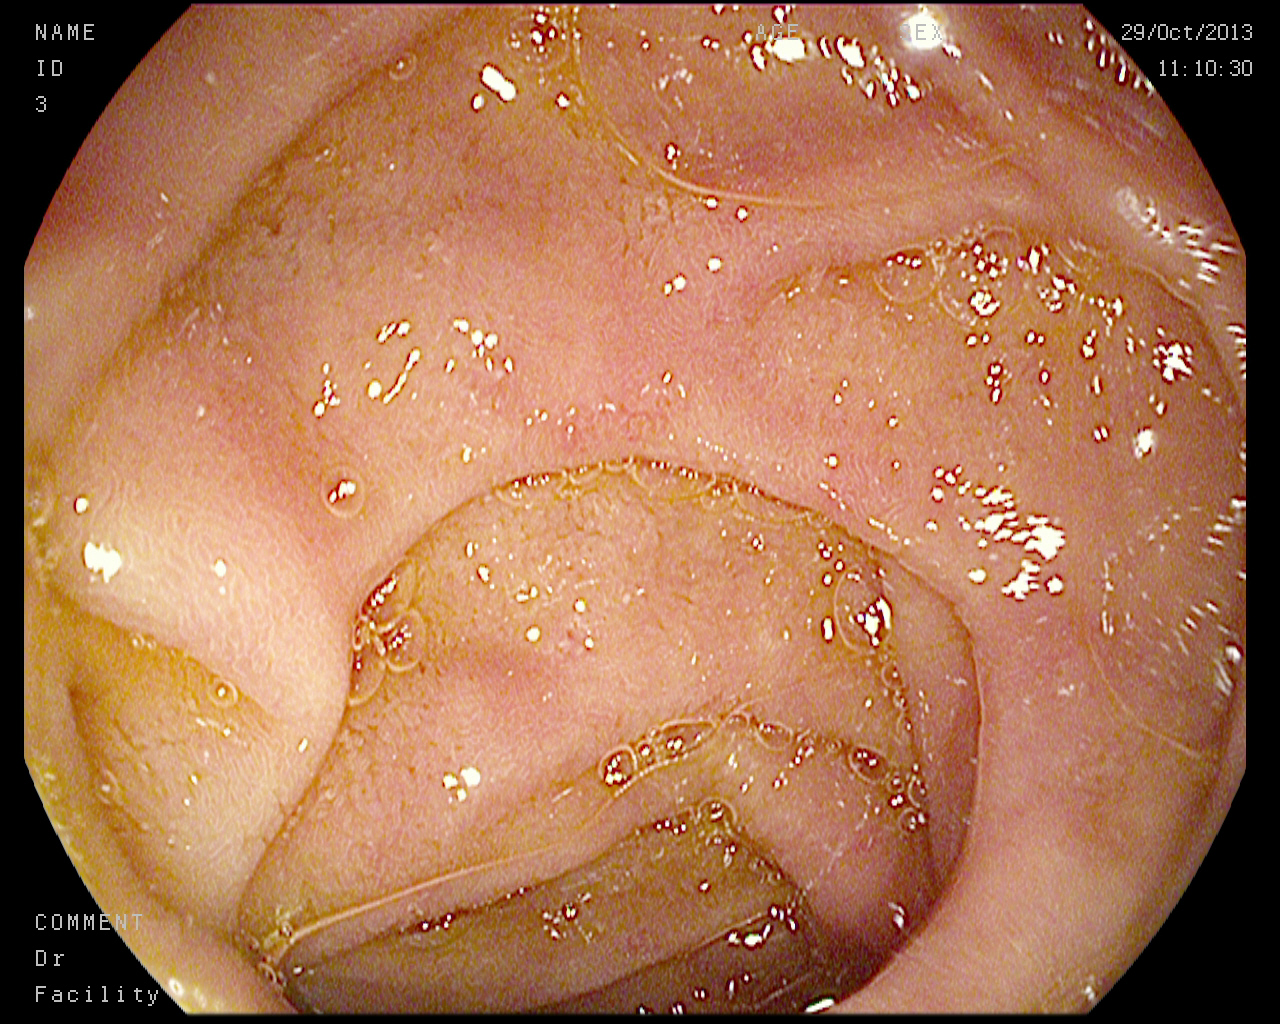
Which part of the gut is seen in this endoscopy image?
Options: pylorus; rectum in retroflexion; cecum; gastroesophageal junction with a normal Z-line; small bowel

small bowel